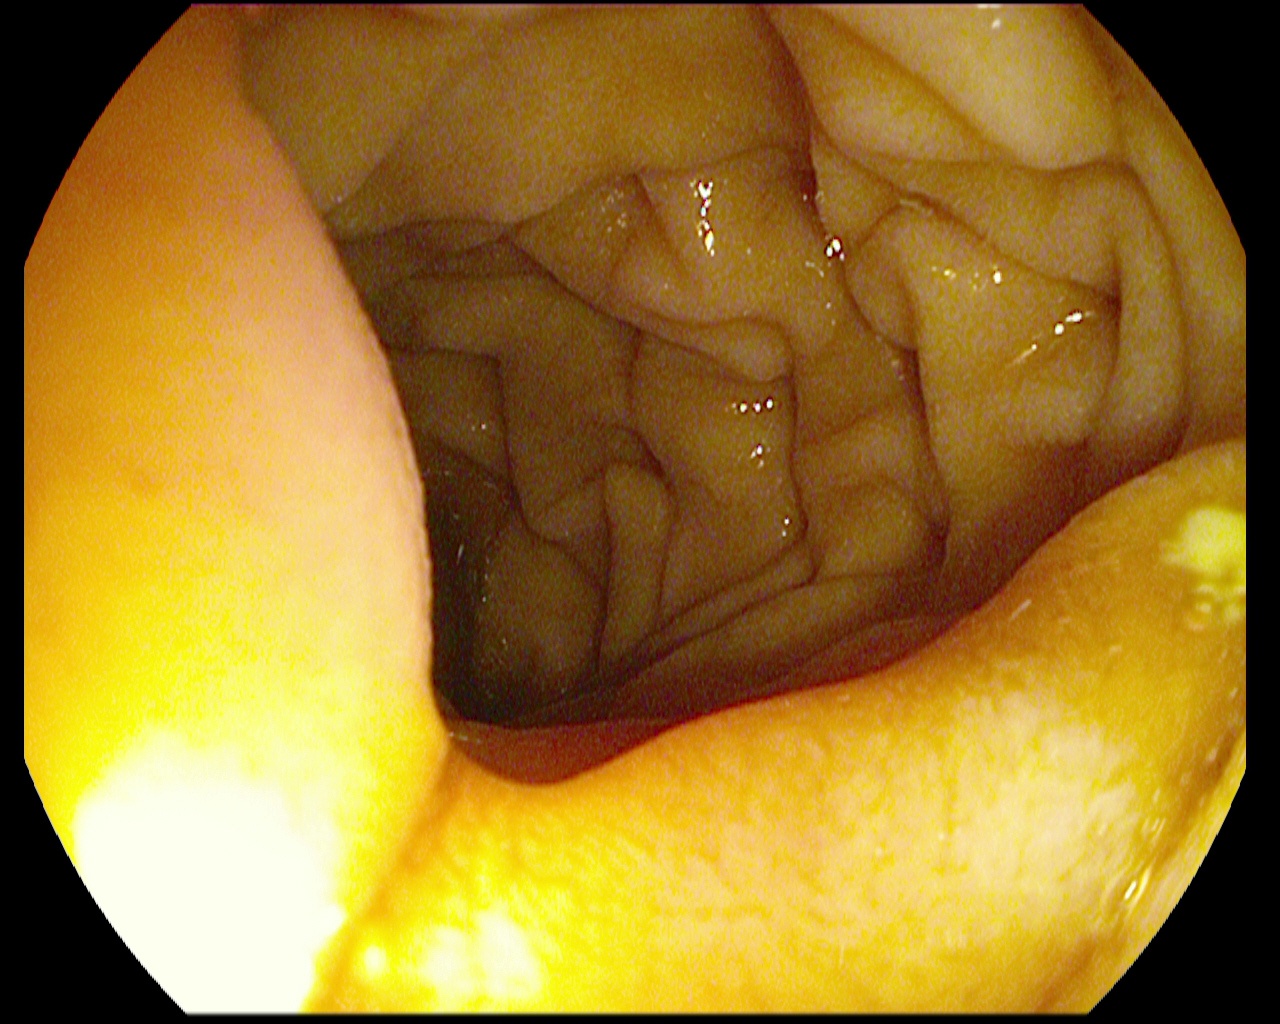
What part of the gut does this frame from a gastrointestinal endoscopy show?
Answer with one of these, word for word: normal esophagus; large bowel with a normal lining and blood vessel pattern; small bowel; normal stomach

small bowel